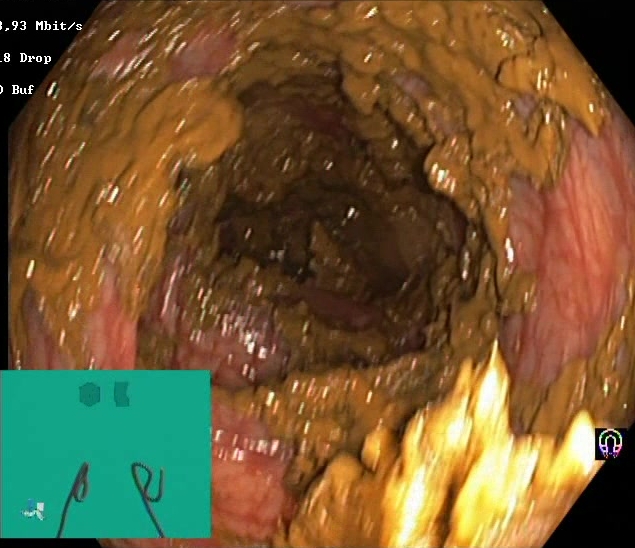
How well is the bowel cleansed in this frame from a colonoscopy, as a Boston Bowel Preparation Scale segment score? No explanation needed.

Boston Bowel Preparation Scale score 0–1 (inadequate preparation)